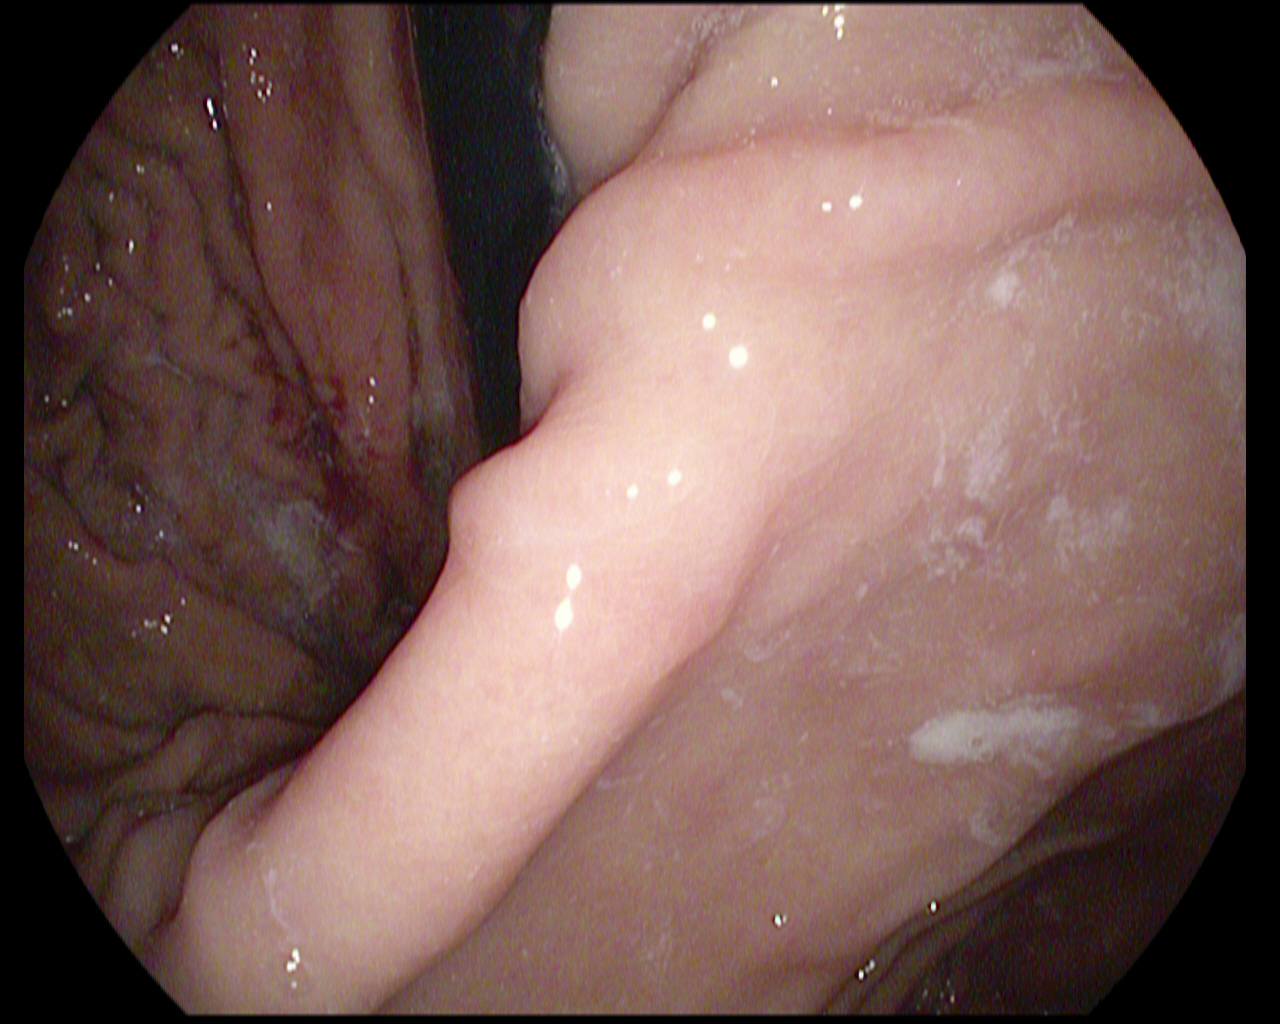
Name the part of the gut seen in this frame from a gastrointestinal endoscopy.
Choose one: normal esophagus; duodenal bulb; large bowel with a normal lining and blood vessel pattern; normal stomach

normal stomach